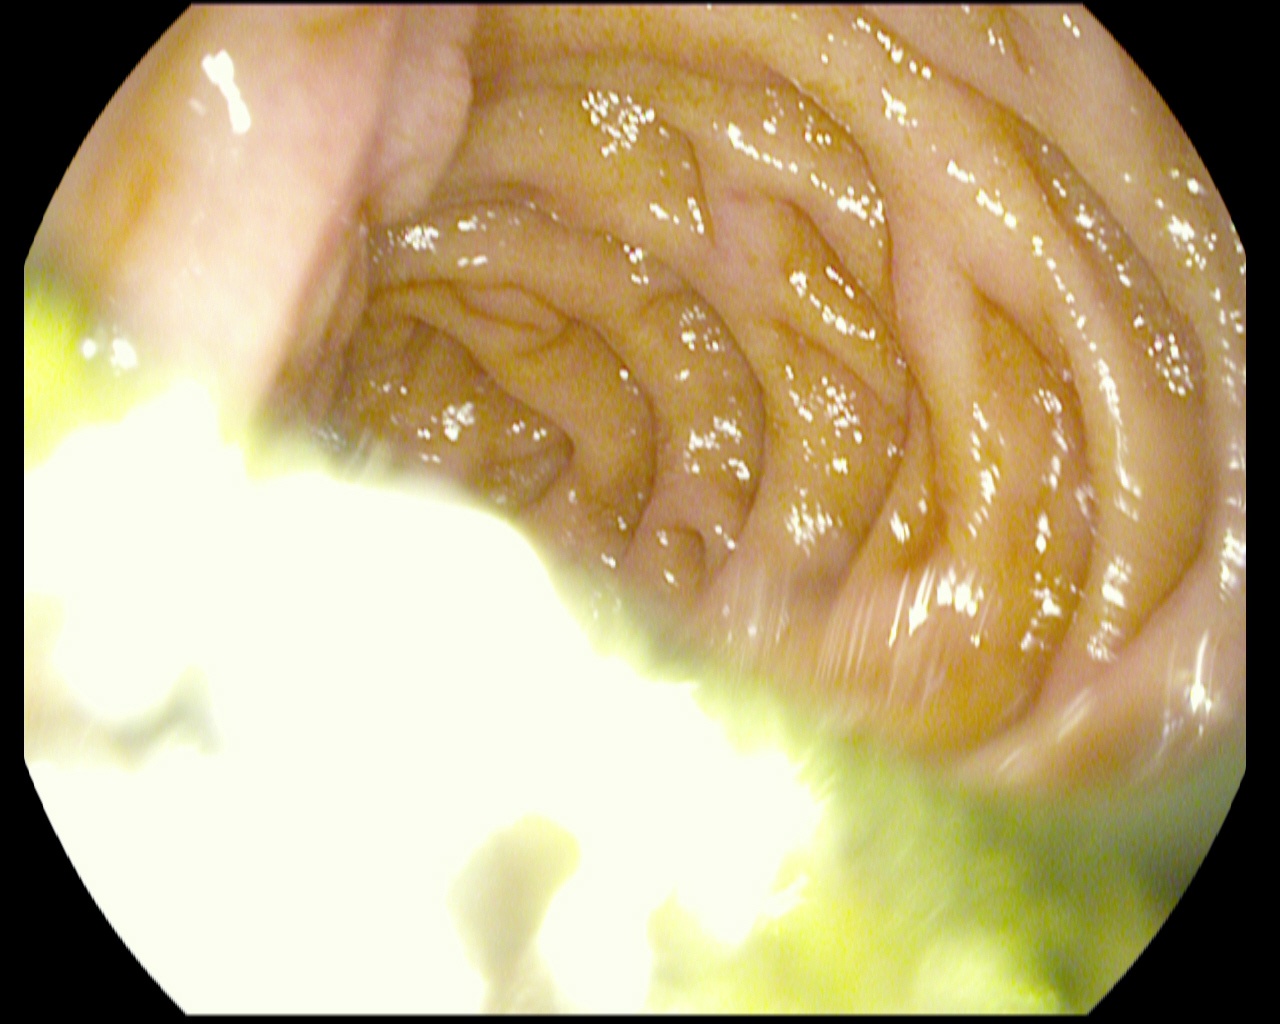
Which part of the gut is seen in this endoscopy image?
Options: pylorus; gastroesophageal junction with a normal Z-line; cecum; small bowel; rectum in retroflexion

small bowel